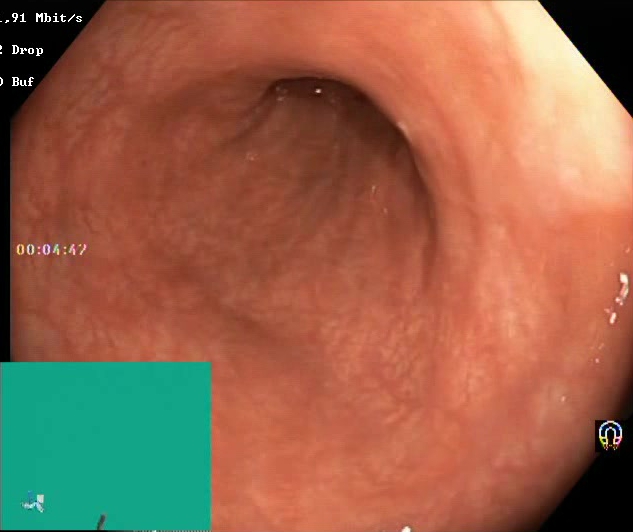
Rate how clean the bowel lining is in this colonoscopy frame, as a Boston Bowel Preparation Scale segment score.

Boston Bowel Preparation Scale score 2–3 (adequate preparation)